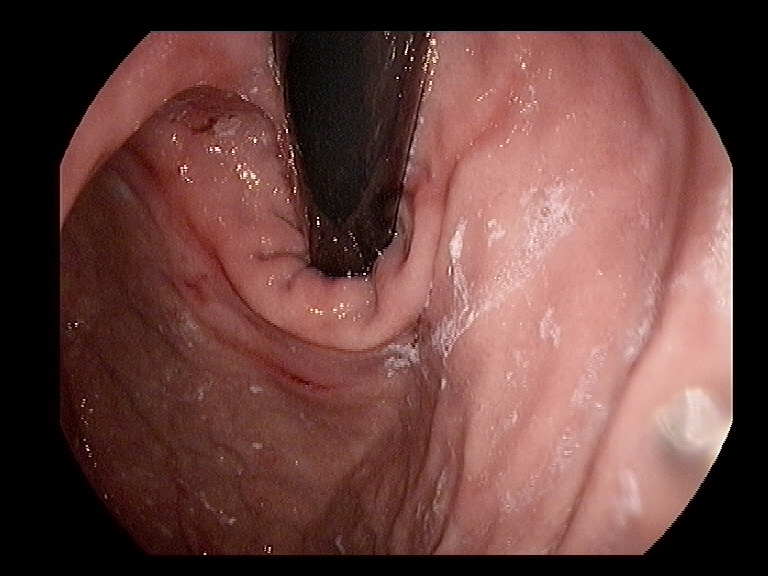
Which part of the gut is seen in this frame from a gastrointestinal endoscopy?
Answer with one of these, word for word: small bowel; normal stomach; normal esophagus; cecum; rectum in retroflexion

normal stomach